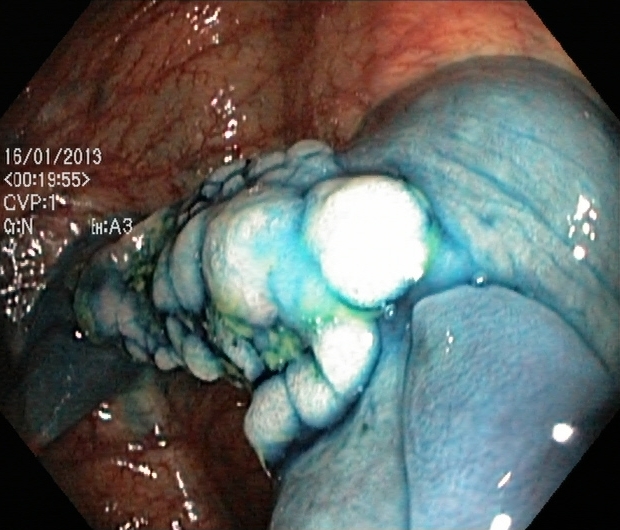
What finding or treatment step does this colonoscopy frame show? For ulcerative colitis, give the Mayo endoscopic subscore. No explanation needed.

dyed and lifted polyp (pre-resection)